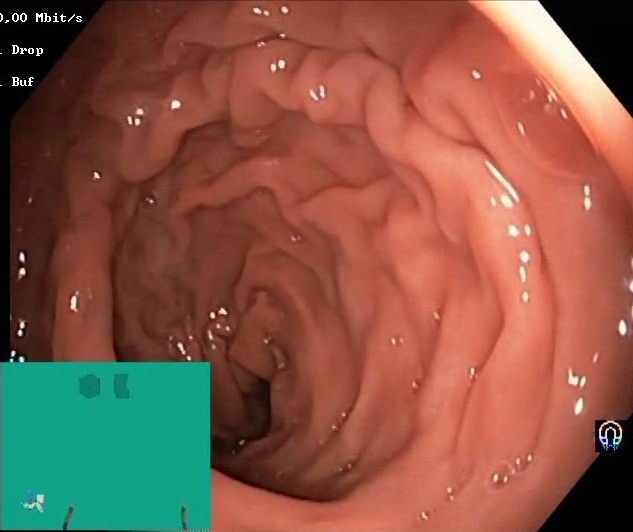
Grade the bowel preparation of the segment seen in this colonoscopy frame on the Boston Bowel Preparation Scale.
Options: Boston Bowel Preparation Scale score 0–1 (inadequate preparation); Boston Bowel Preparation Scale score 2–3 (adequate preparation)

Boston Bowel Preparation Scale score 2–3 (adequate preparation)